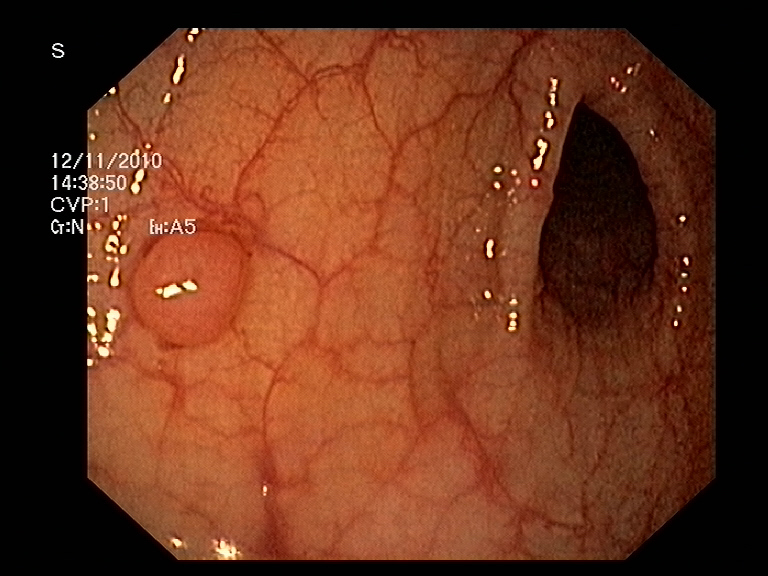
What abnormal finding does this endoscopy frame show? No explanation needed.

colon polyp